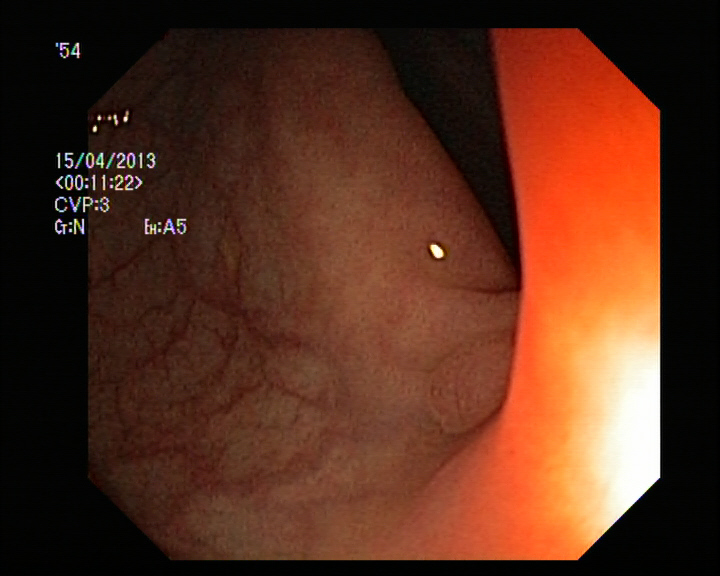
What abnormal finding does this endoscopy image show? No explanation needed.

colon polyp